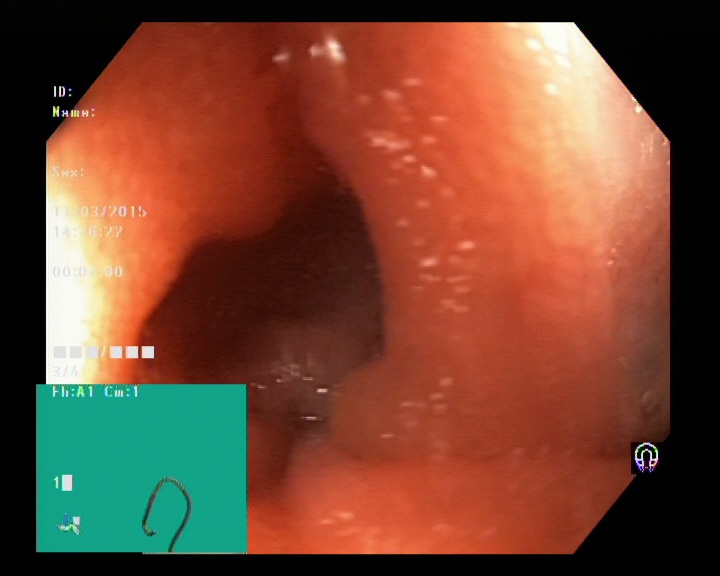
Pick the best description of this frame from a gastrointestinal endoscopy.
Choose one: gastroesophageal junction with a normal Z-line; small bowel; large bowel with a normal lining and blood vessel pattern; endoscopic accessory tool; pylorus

large bowel with a normal lining and blood vessel pattern